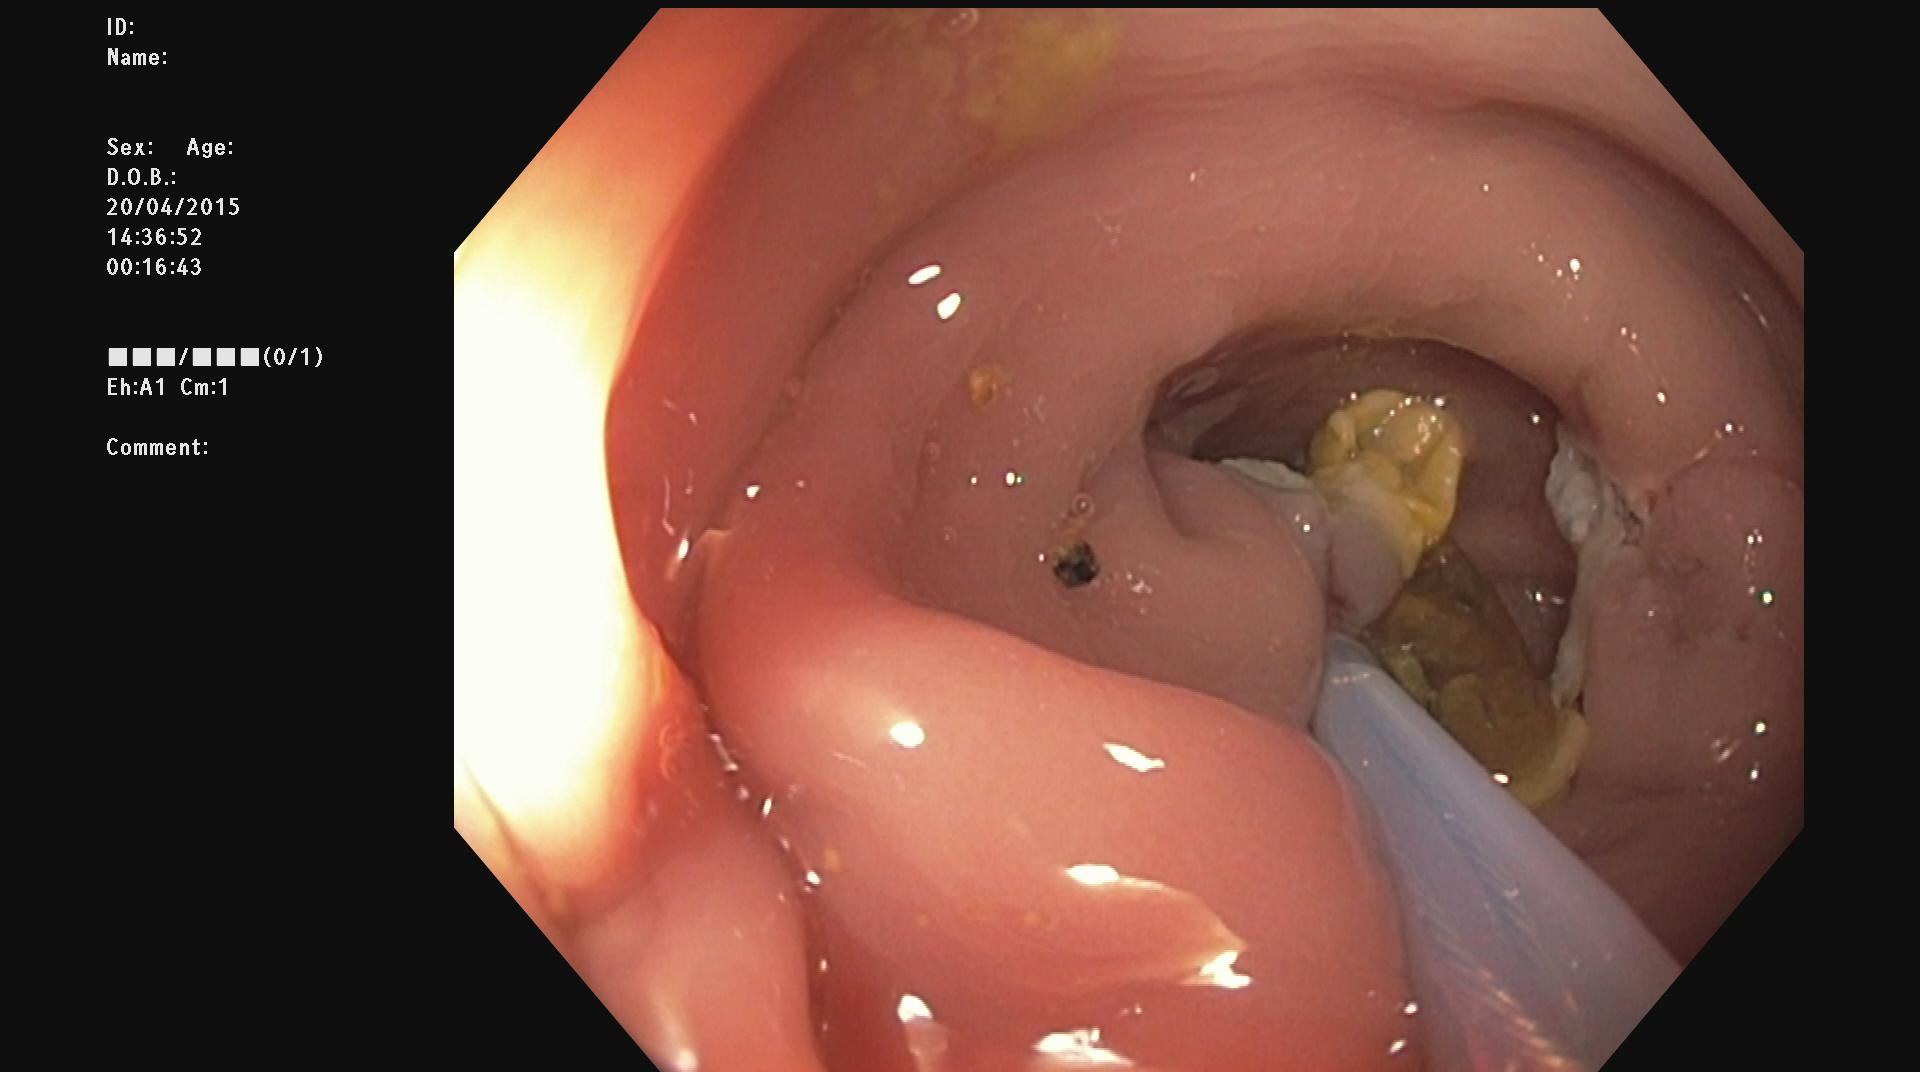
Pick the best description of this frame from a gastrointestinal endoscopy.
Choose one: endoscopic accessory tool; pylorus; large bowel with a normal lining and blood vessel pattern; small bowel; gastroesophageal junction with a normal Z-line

endoscopic accessory tool